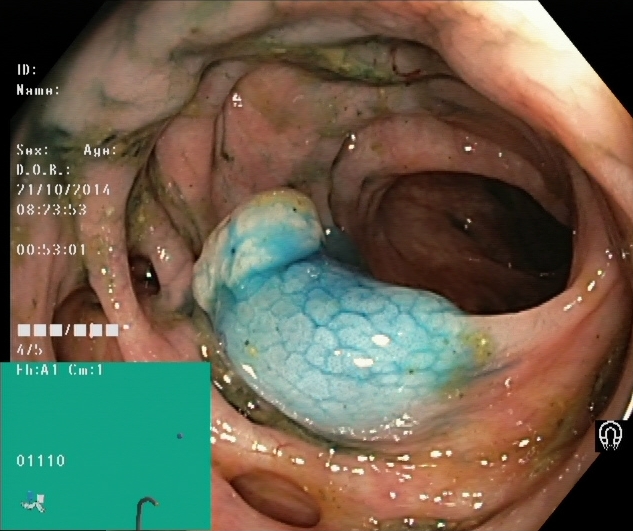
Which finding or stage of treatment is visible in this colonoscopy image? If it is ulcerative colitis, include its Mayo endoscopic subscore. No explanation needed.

dyed and lifted polyp (pre-resection)